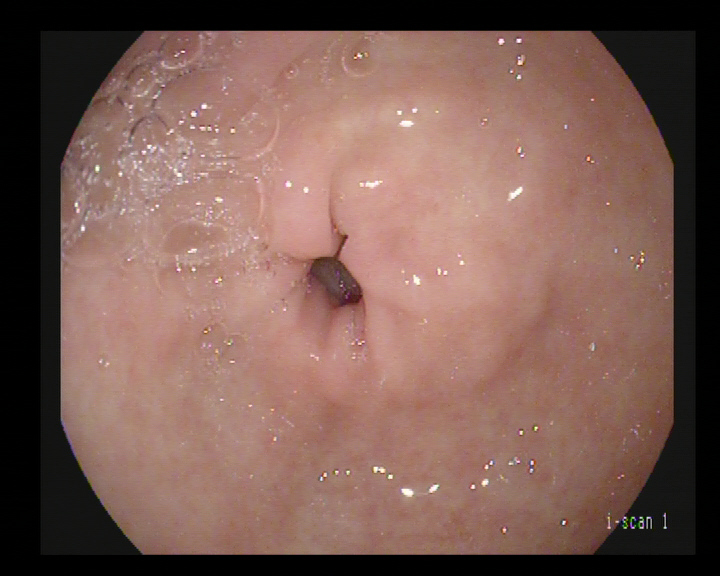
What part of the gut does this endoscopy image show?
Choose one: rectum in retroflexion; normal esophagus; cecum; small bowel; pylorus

pylorus